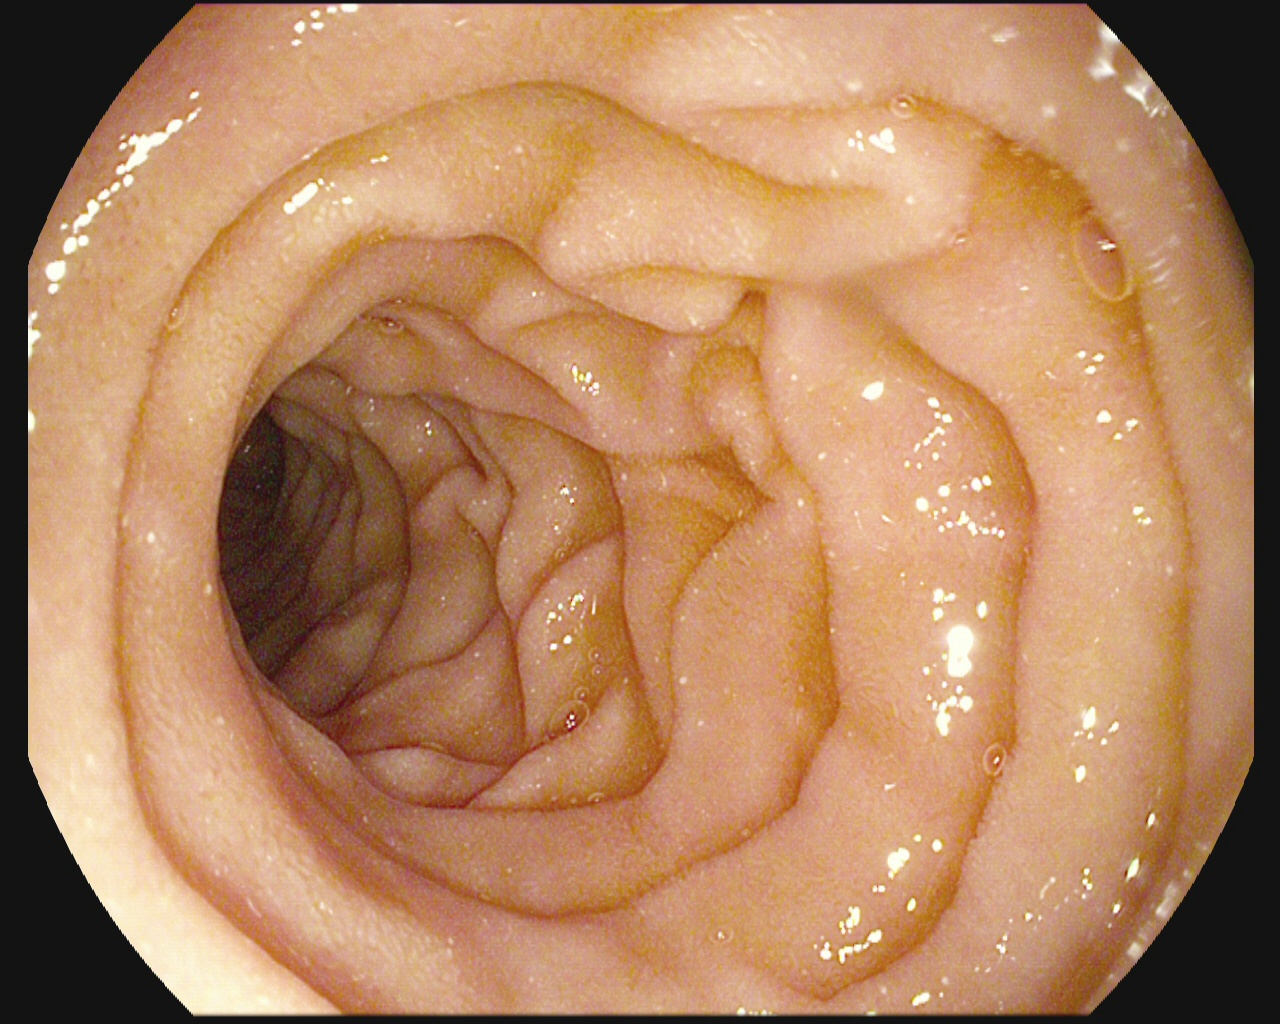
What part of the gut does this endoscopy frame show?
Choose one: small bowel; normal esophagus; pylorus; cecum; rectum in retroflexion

small bowel